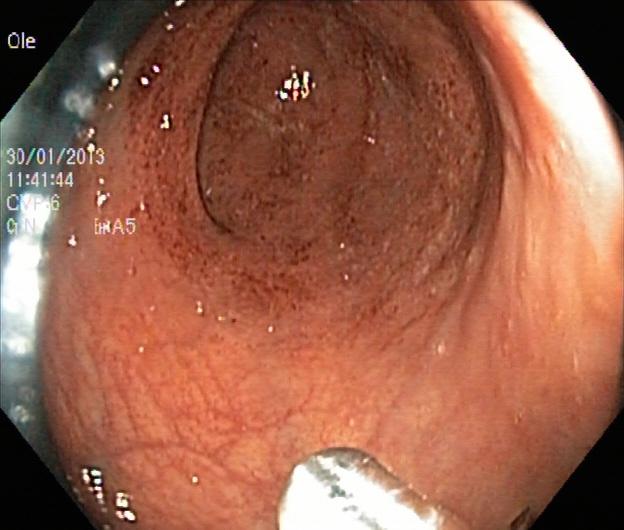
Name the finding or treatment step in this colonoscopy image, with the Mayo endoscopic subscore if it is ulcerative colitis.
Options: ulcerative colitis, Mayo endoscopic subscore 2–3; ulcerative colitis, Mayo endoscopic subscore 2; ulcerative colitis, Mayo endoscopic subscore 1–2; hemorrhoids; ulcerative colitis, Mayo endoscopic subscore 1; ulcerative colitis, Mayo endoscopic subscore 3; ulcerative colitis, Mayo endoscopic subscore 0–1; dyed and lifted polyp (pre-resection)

ulcerative colitis, Mayo endoscopic subscore 0–1